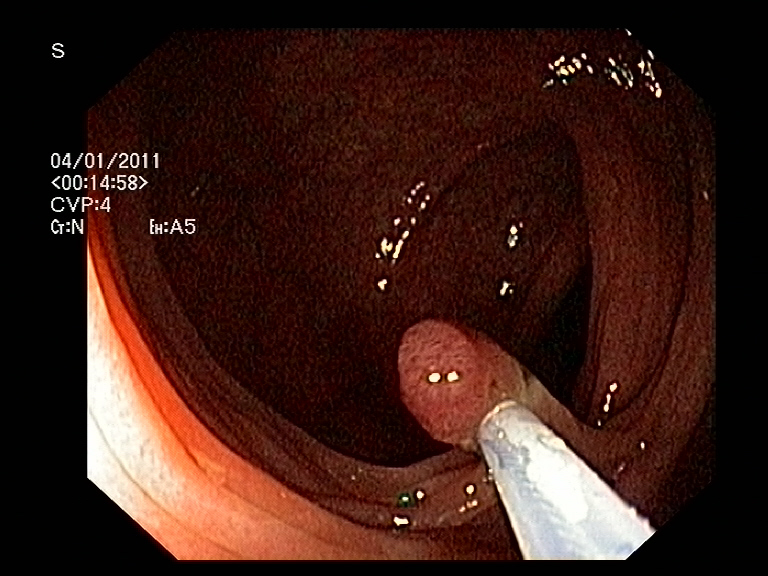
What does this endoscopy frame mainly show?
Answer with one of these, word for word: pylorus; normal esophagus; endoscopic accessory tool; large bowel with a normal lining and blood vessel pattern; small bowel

endoscopic accessory tool